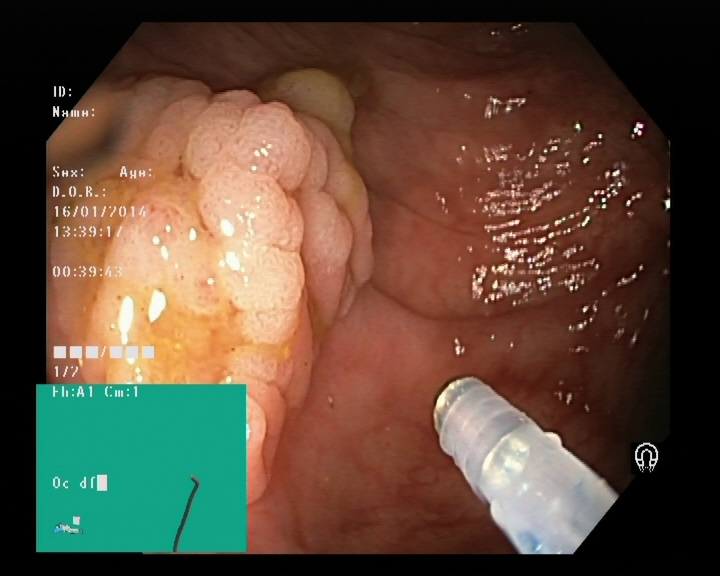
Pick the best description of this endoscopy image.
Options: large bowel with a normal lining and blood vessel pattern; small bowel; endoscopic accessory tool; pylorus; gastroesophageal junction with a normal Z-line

endoscopic accessory tool